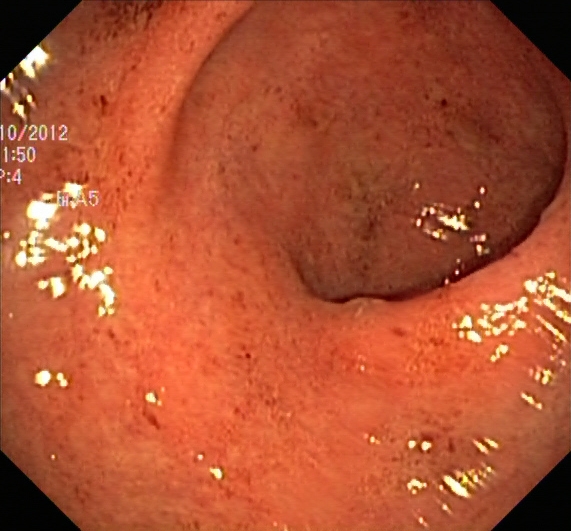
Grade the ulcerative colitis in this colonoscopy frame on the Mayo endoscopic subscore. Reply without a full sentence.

ulcerative colitis, Mayo endoscopic subscore 1